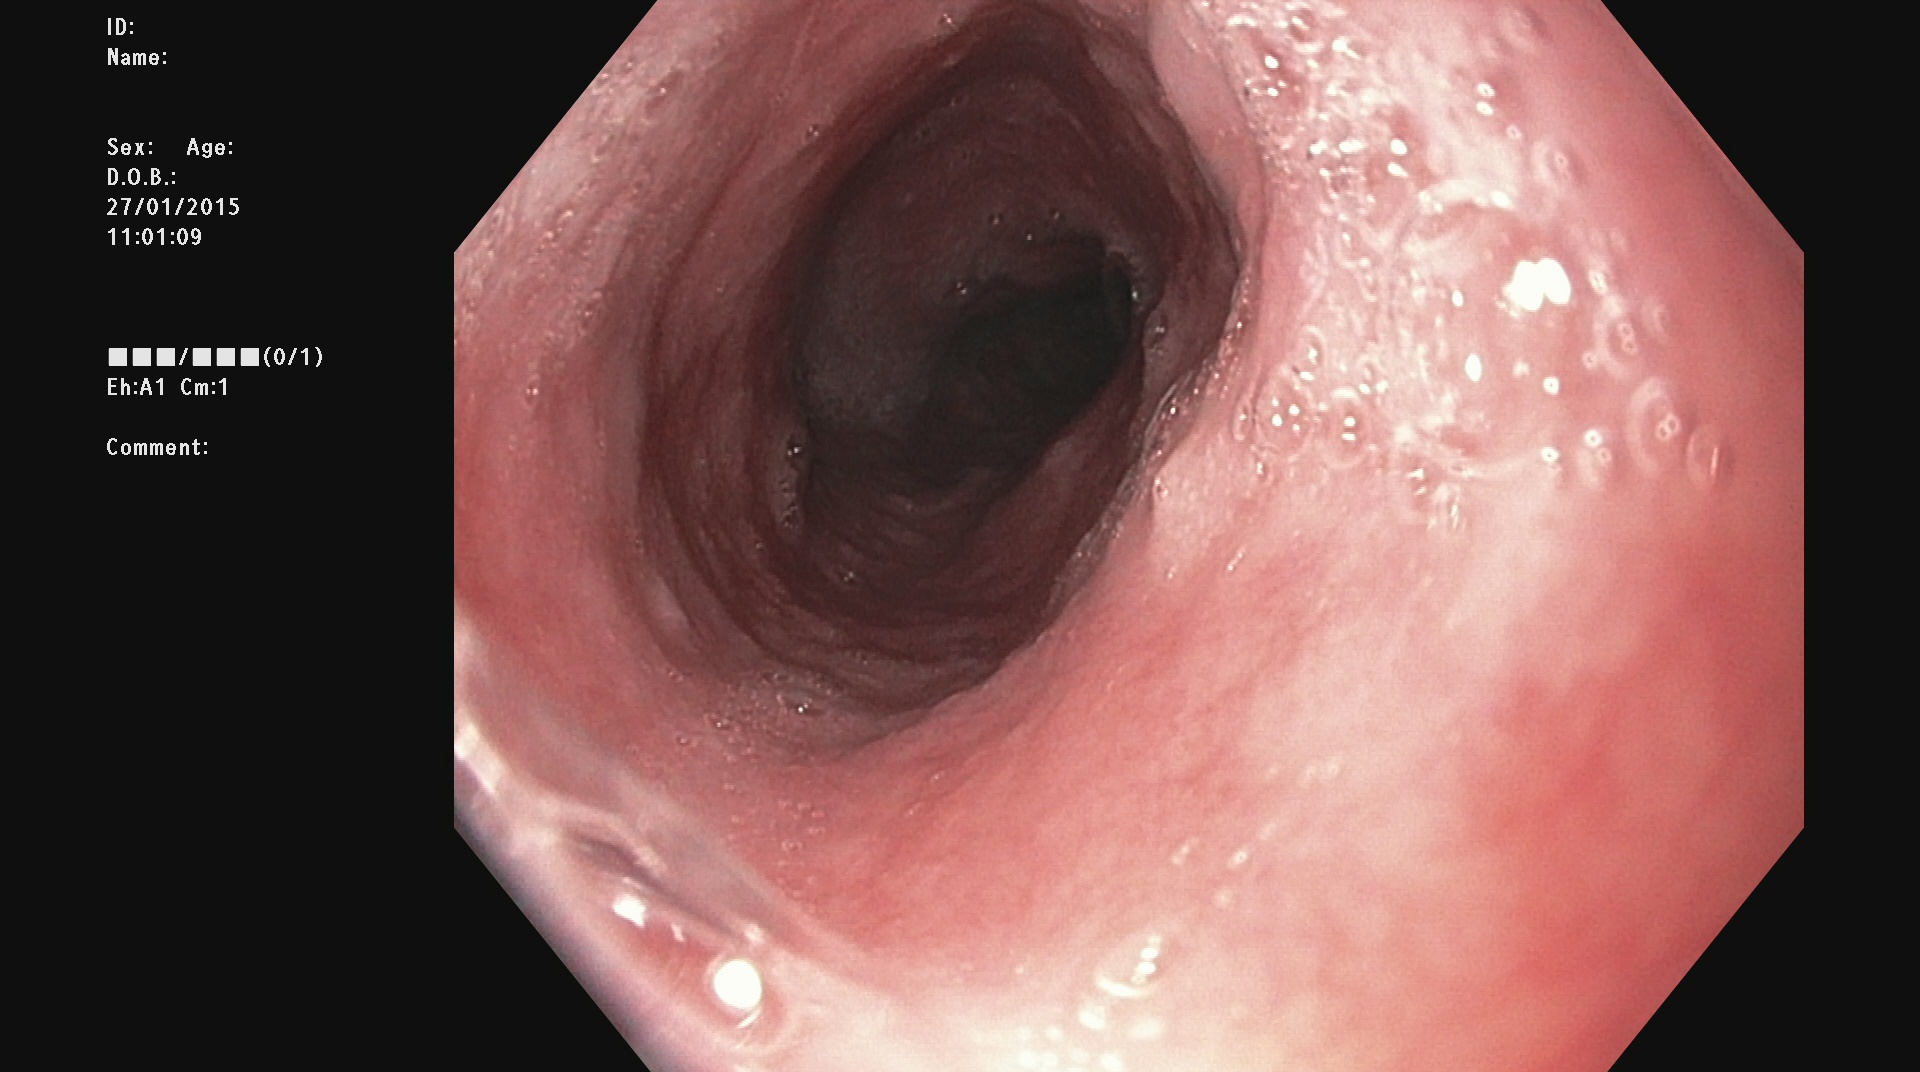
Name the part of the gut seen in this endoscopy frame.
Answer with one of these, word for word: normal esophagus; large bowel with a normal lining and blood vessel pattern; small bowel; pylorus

normal esophagus